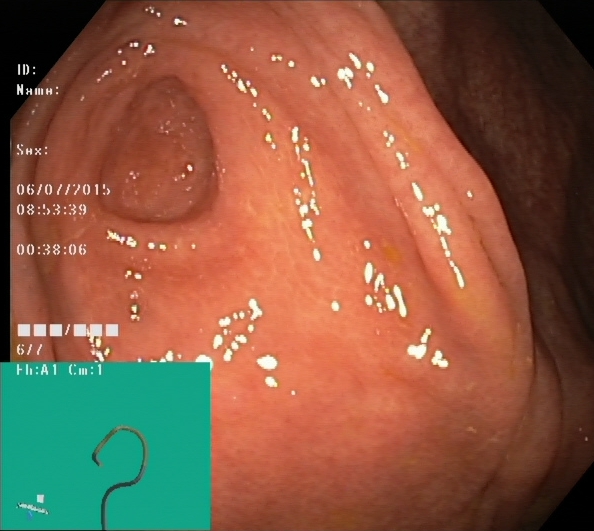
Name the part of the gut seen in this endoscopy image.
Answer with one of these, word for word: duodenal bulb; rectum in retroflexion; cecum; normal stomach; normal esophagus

cecum